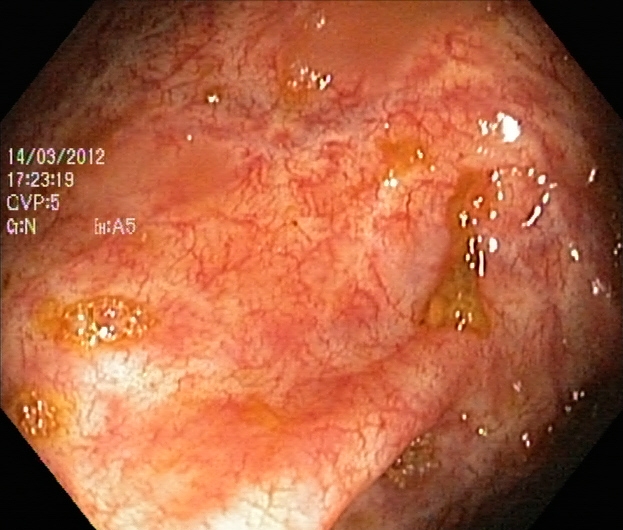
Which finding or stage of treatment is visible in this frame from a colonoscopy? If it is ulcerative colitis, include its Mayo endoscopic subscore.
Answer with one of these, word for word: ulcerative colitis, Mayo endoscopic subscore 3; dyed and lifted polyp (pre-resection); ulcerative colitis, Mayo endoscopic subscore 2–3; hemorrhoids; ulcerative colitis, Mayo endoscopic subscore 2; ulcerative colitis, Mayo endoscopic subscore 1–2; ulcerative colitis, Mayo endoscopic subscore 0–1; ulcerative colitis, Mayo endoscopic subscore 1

ulcerative colitis, Mayo endoscopic subscore 1